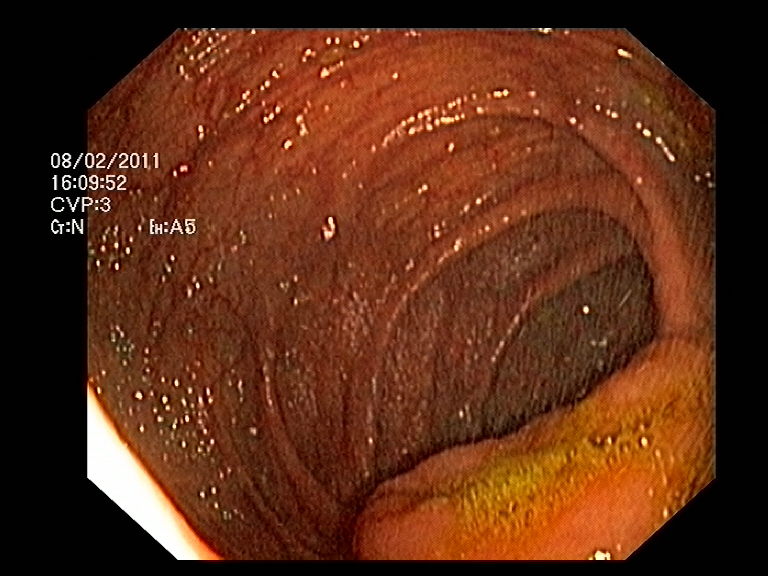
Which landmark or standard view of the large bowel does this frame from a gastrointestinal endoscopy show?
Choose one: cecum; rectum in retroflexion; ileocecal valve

ileocecal valve